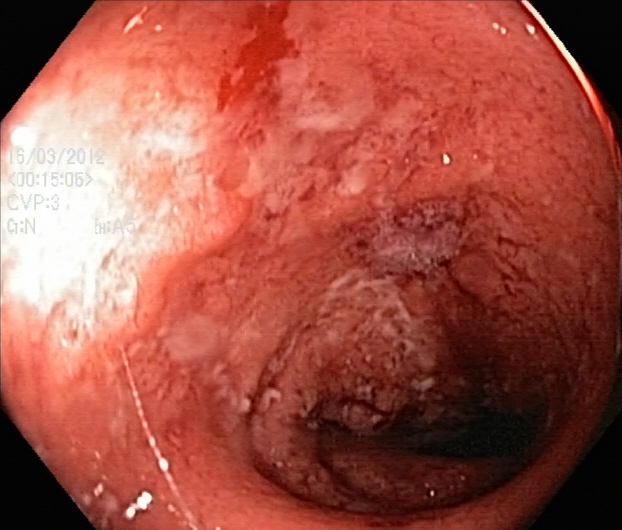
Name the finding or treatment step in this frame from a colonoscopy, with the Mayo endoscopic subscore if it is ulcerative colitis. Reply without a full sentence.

ulcerative colitis, Mayo endoscopic subscore 3